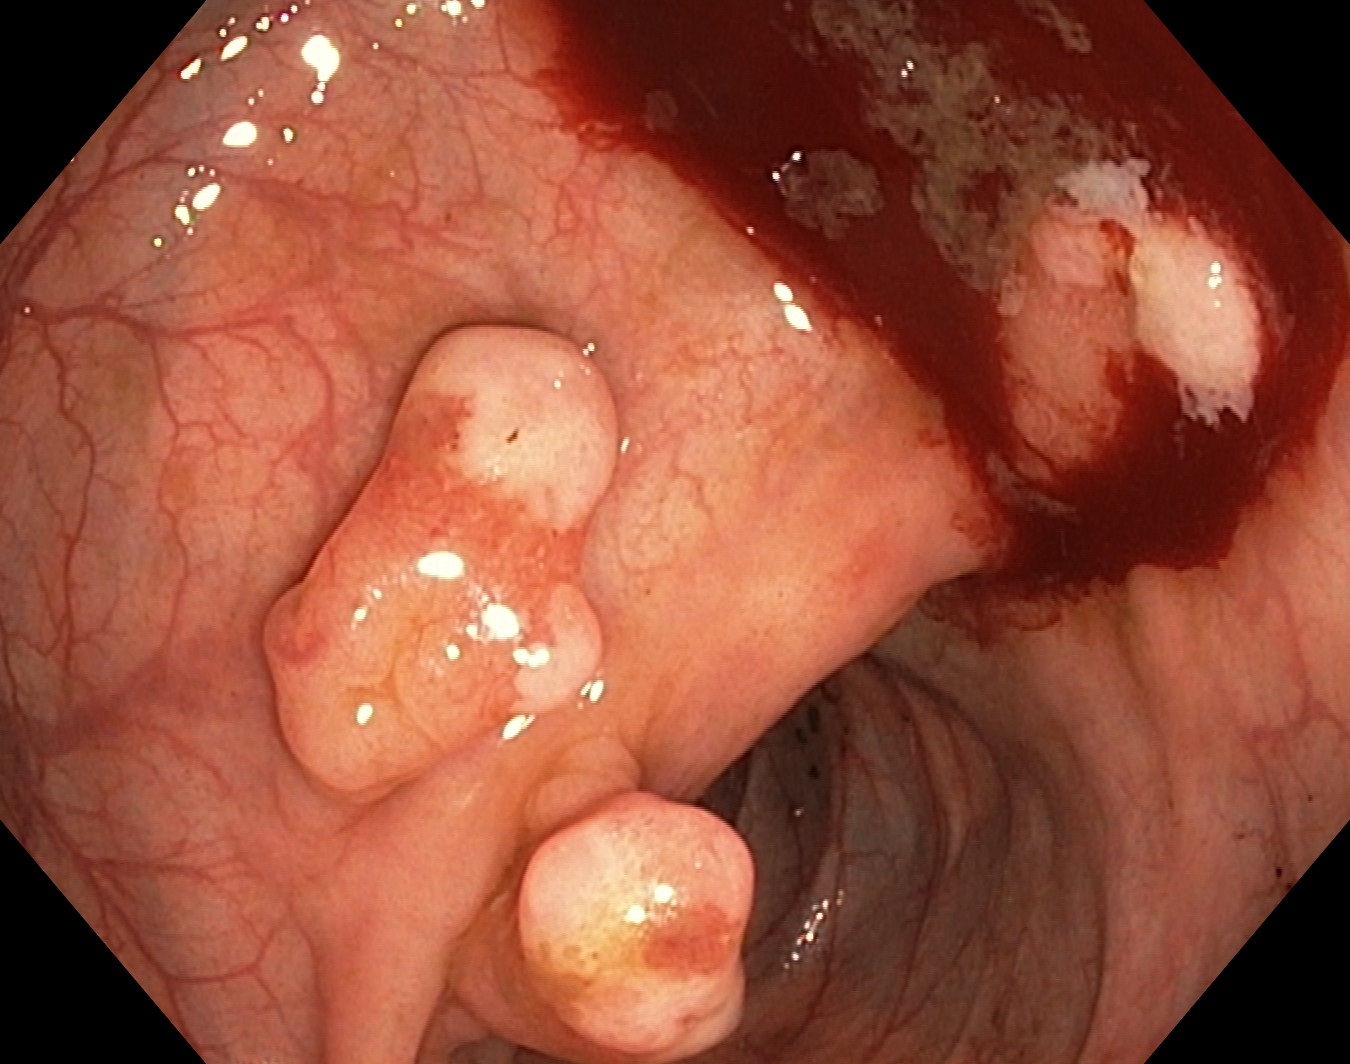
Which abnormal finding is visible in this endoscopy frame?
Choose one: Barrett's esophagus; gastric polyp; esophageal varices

gastric polyp